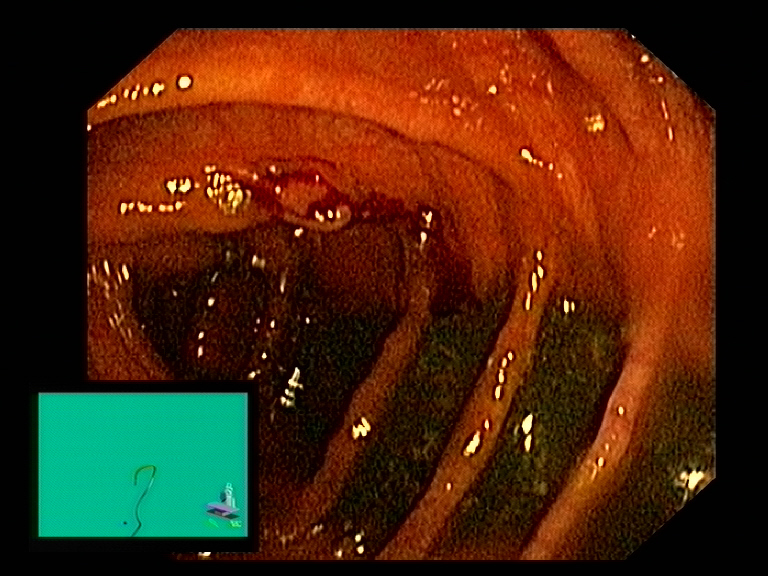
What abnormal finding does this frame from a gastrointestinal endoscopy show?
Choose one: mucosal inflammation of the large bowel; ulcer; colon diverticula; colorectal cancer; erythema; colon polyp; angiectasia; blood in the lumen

blood in the lumen